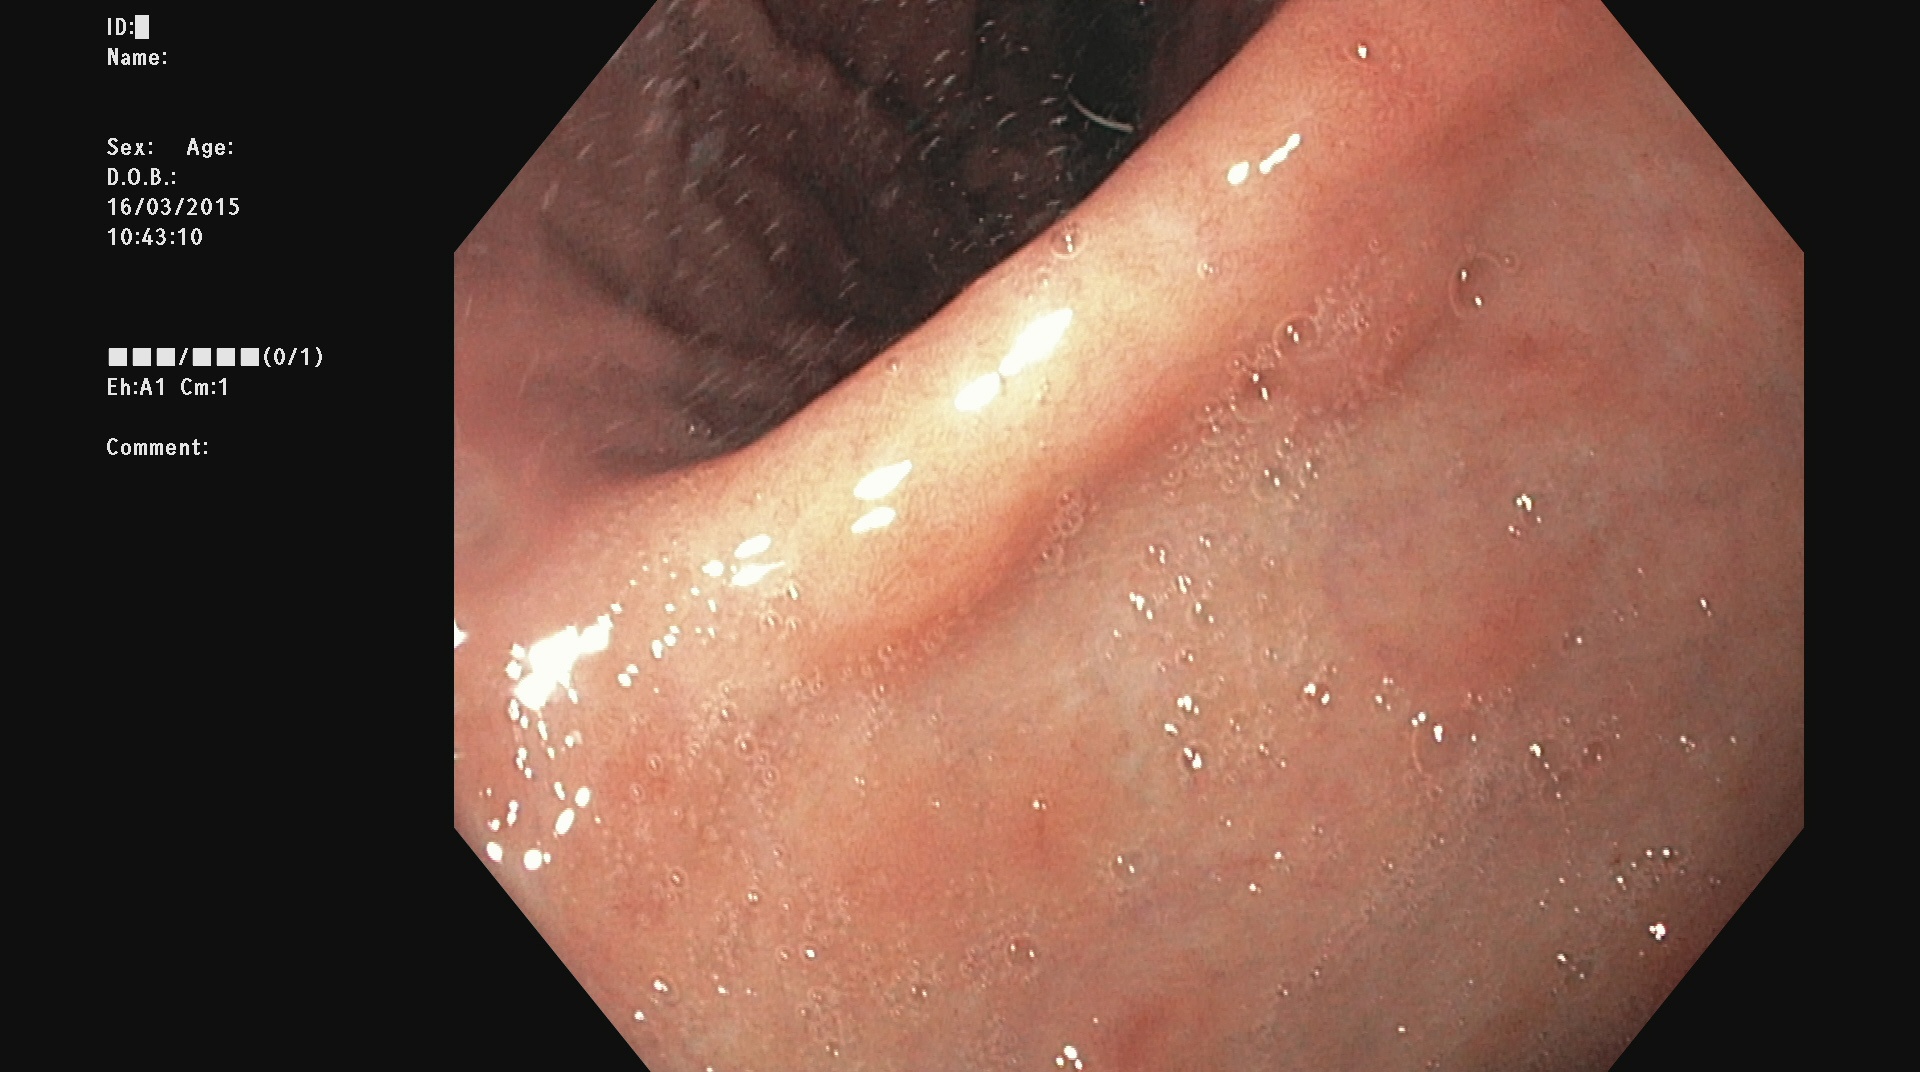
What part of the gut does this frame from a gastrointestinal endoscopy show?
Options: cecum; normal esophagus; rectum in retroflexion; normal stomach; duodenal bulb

normal stomach